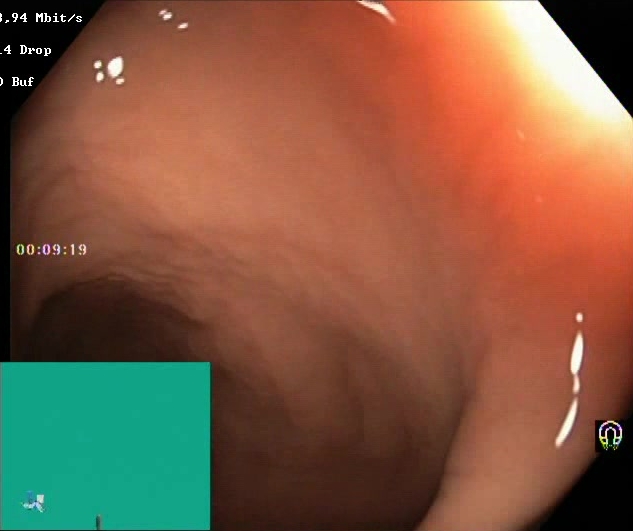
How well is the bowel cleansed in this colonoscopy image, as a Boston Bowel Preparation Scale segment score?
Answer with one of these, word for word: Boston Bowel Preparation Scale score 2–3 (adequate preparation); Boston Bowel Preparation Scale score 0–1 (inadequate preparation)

Boston Bowel Preparation Scale score 2–3 (adequate preparation)